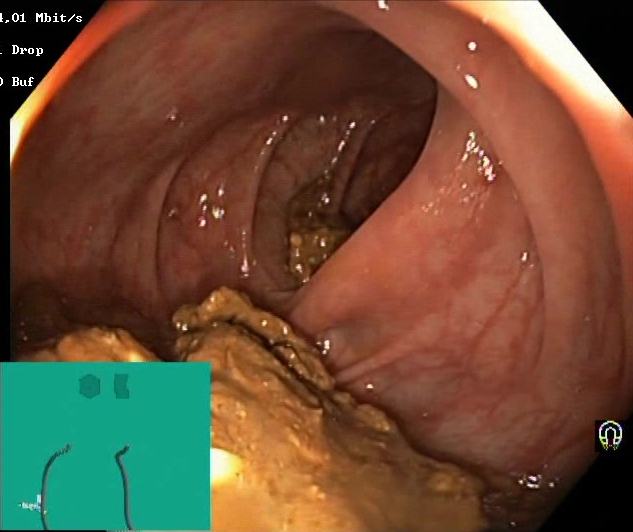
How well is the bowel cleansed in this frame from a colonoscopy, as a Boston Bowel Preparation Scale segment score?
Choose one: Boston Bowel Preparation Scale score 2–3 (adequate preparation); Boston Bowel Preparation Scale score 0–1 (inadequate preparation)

Boston Bowel Preparation Scale score 0–1 (inadequate preparation)